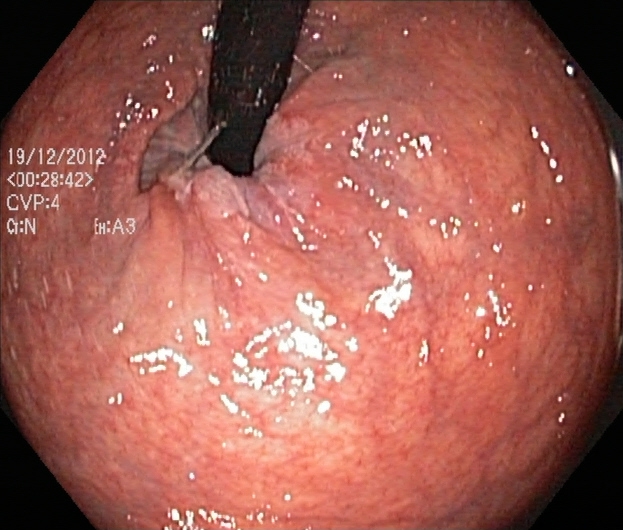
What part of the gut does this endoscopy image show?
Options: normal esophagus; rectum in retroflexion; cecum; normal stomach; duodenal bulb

rectum in retroflexion